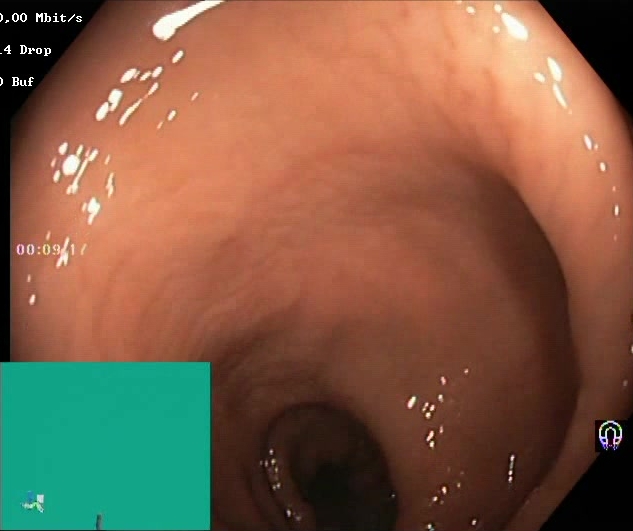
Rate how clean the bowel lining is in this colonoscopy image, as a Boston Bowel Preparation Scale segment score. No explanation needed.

Boston Bowel Preparation Scale score 2–3 (adequate preparation)